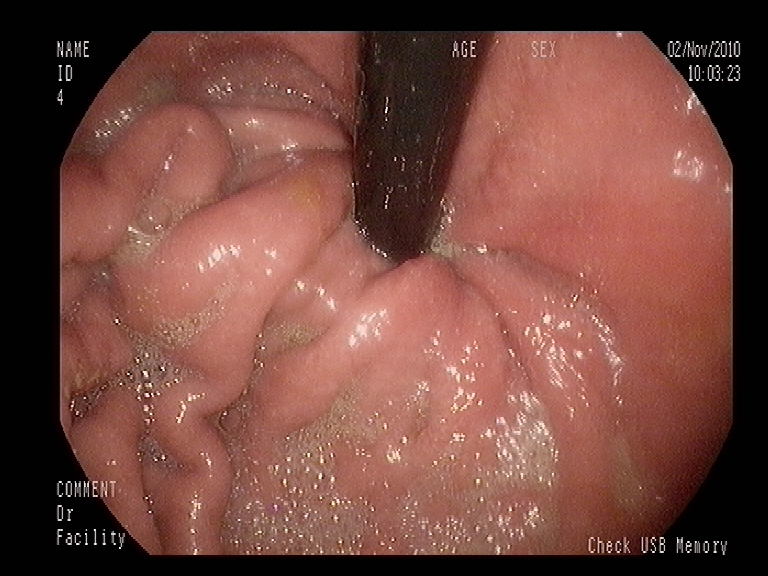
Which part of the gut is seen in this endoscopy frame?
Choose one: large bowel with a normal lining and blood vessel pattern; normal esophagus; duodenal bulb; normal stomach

normal stomach